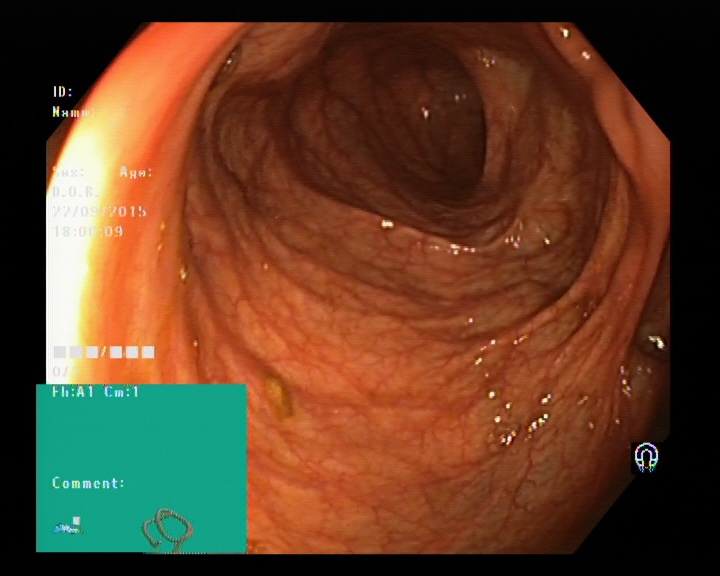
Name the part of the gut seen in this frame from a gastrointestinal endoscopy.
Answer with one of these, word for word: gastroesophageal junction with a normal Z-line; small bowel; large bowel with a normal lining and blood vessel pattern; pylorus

large bowel with a normal lining and blood vessel pattern